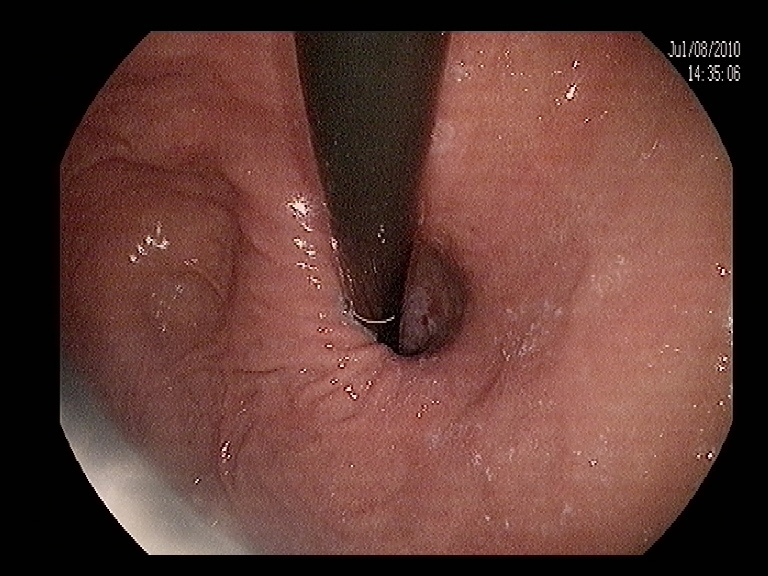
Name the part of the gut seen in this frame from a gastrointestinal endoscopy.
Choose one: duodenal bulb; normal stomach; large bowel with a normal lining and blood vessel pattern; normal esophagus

normal stomach